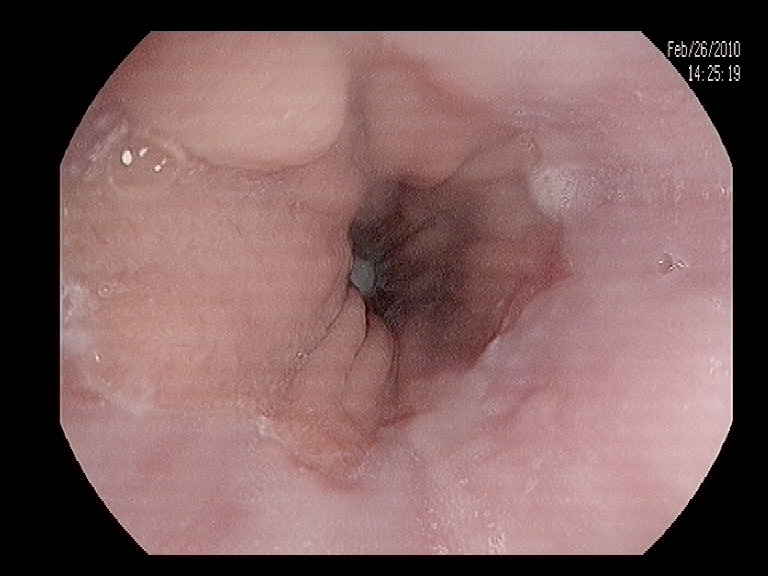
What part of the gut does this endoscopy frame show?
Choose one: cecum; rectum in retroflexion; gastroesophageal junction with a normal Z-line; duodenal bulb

gastroesophageal junction with a normal Z-line